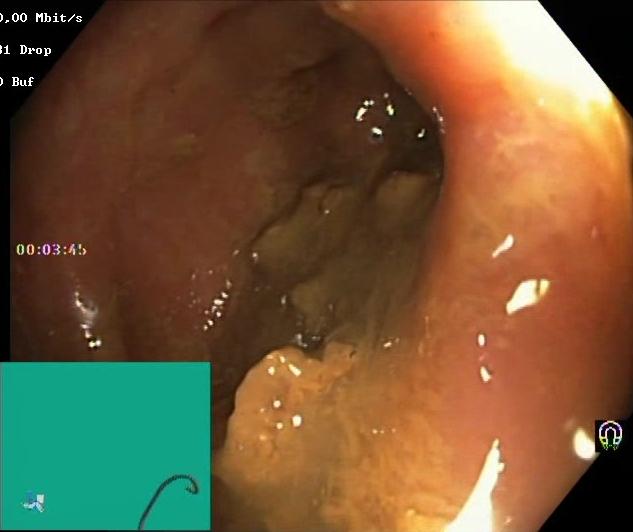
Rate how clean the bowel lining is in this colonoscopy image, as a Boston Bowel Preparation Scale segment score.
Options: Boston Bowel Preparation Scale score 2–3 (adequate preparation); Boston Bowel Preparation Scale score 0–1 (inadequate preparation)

Boston Bowel Preparation Scale score 0–1 (inadequate preparation)